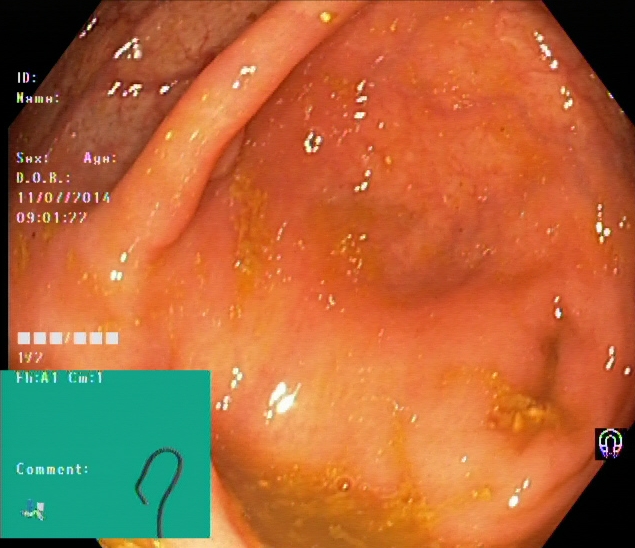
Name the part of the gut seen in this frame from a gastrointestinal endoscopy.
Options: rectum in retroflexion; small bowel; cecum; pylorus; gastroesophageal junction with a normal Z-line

cecum